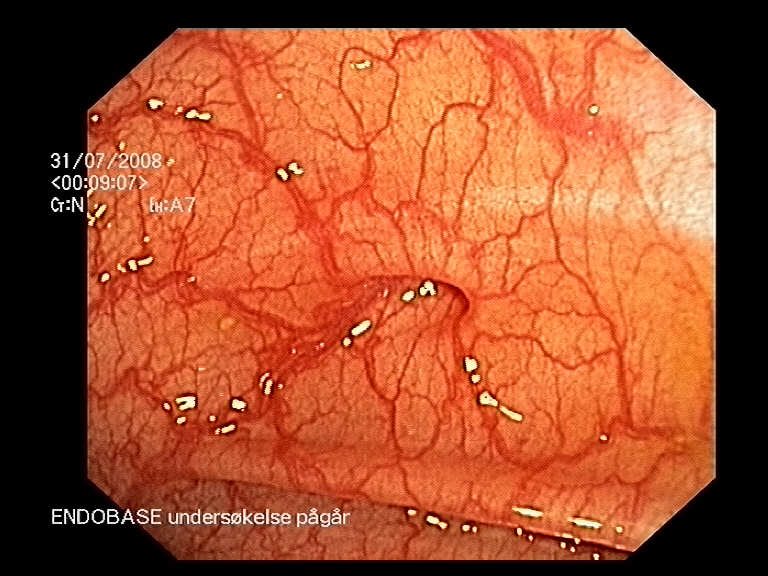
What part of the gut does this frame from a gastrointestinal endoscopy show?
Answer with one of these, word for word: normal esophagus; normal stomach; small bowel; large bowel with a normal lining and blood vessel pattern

large bowel with a normal lining and blood vessel pattern